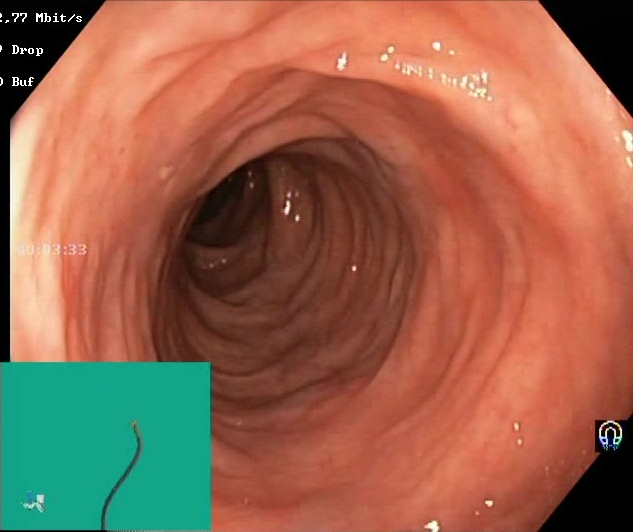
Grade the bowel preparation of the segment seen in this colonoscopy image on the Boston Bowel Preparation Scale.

Boston Bowel Preparation Scale score 2–3 (adequate preparation)